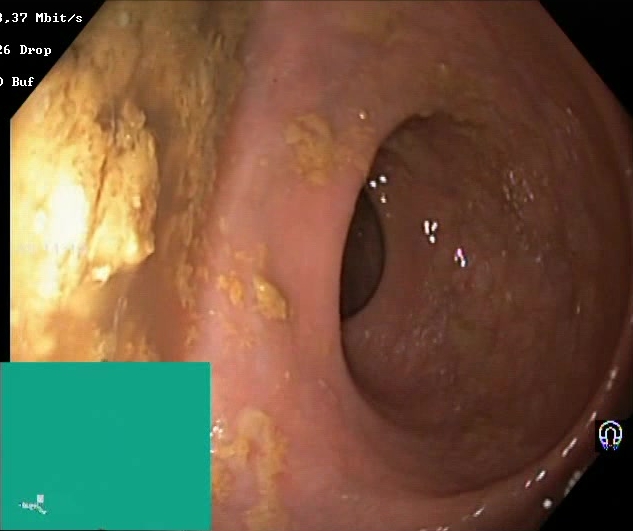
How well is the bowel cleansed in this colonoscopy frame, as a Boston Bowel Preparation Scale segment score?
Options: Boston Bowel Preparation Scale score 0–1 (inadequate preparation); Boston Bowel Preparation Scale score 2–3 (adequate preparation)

Boston Bowel Preparation Scale score 0–1 (inadequate preparation)